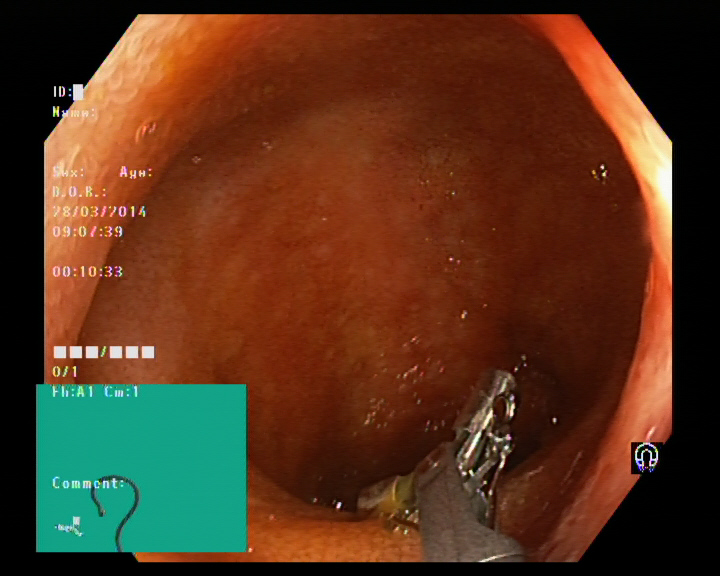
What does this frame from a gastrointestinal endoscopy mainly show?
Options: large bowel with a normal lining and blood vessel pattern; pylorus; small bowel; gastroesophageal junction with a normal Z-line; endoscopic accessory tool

endoscopic accessory tool